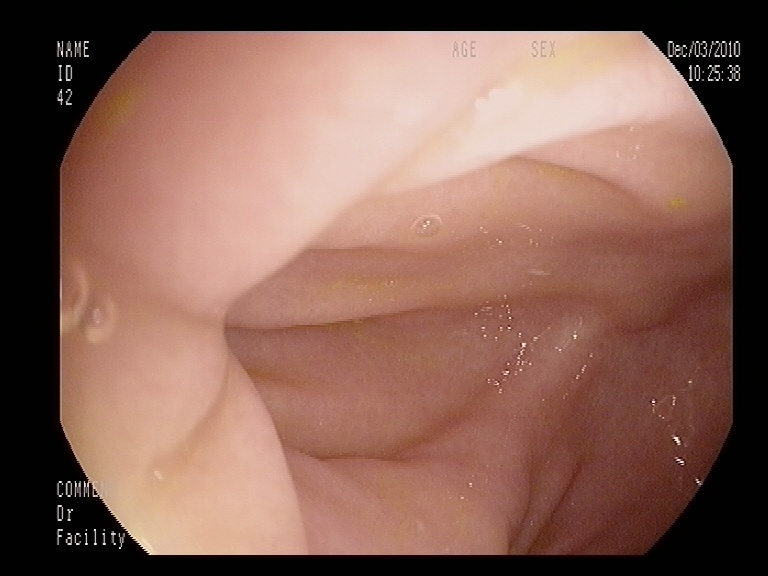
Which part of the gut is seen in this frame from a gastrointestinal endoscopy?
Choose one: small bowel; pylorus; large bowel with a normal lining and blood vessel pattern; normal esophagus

small bowel